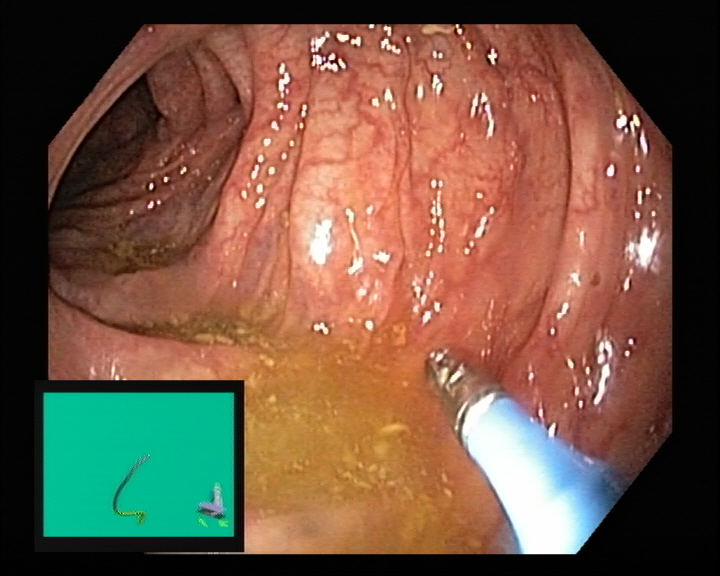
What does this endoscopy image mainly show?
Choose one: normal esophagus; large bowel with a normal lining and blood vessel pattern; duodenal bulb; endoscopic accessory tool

endoscopic accessory tool